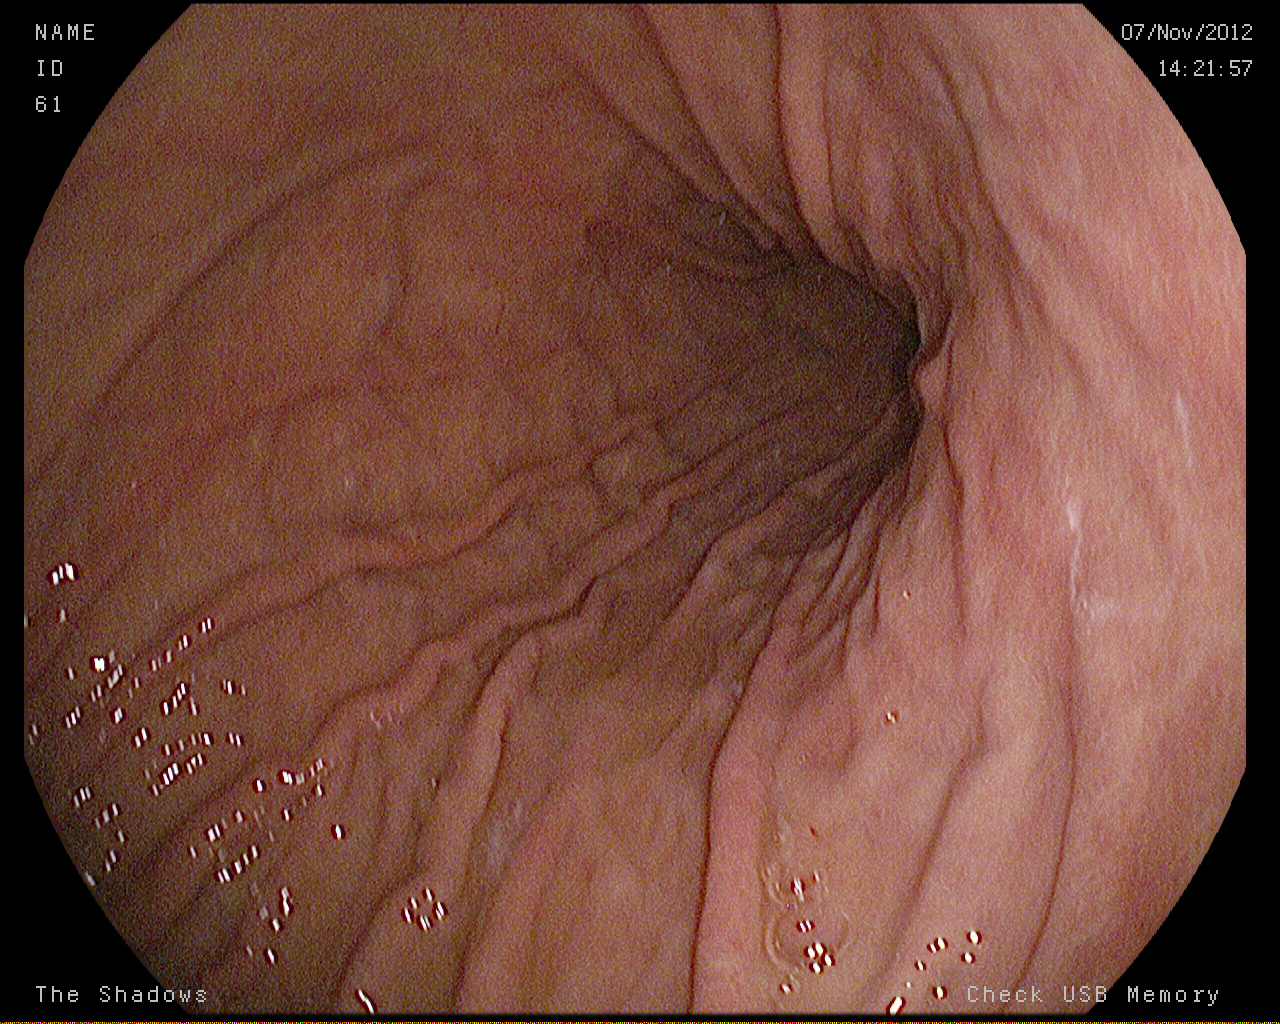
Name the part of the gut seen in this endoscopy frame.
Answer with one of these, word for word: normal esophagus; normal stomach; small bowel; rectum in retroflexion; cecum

normal stomach